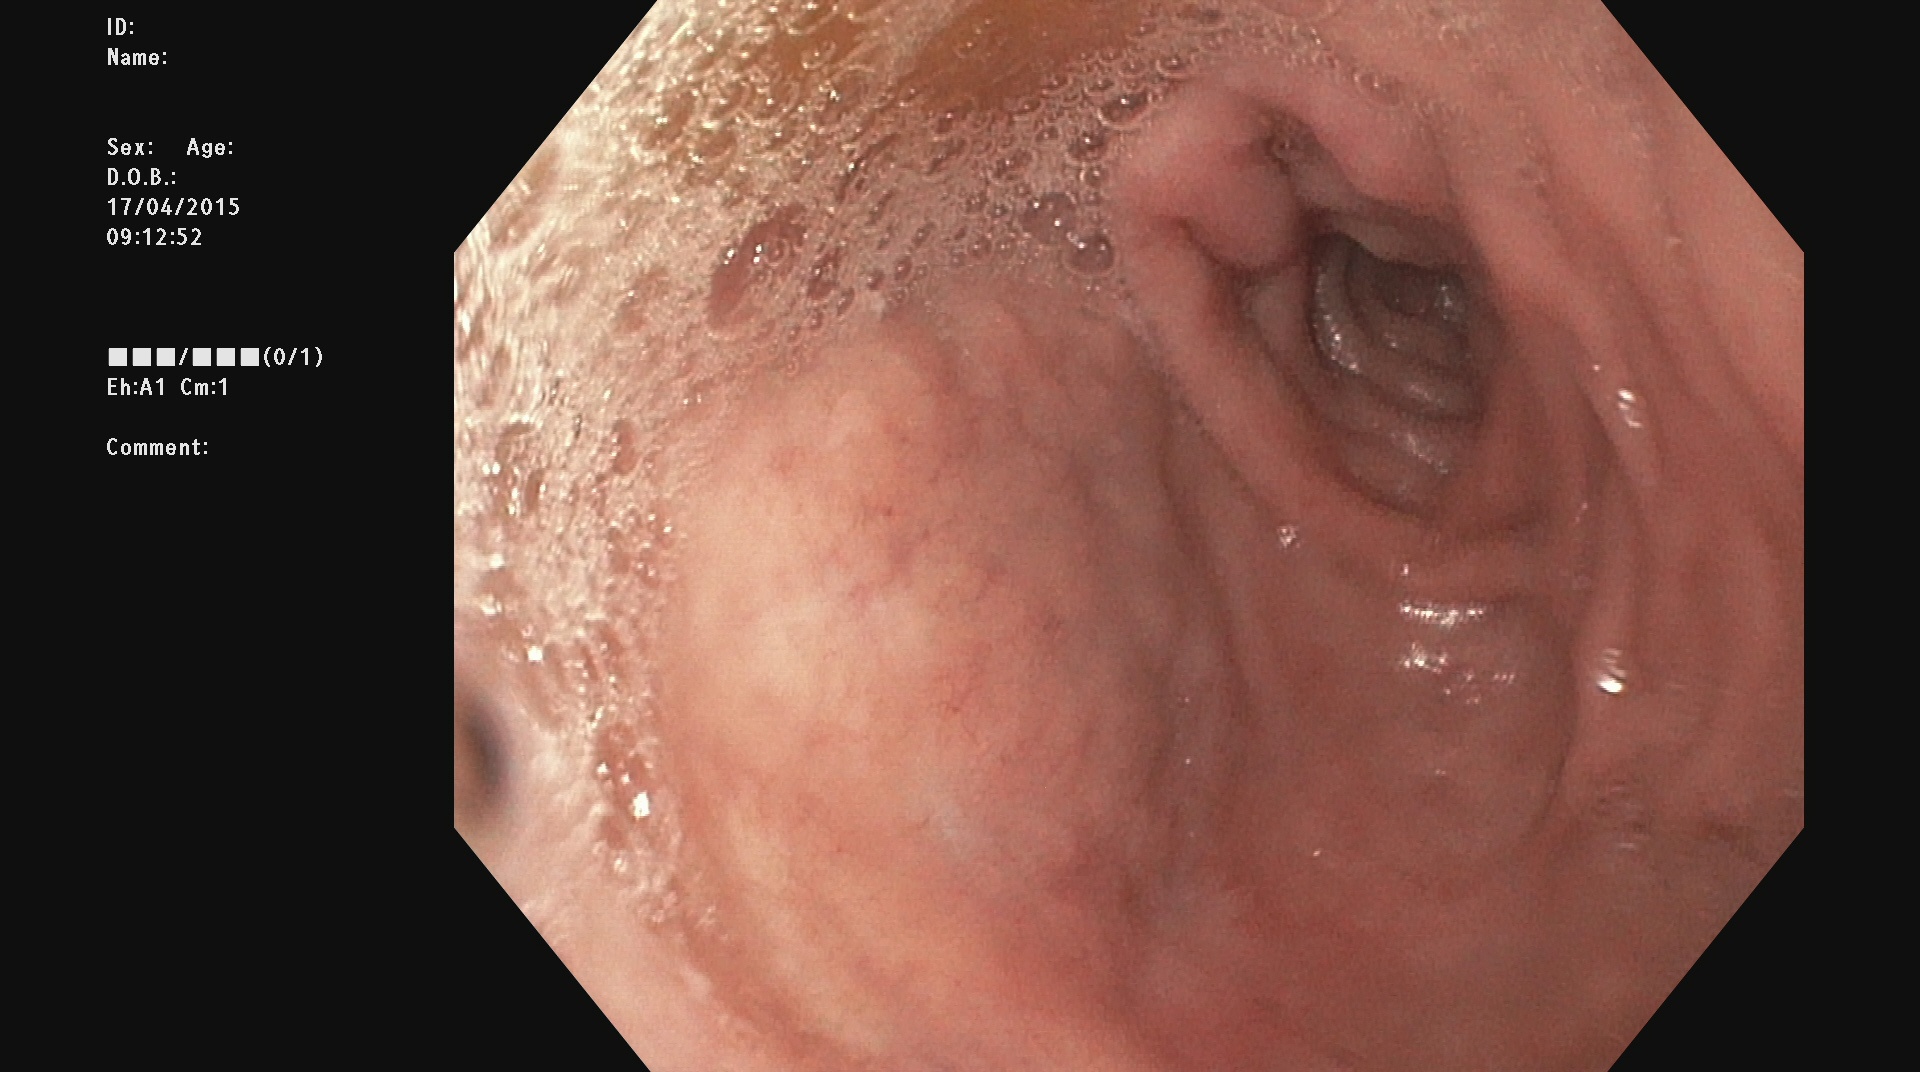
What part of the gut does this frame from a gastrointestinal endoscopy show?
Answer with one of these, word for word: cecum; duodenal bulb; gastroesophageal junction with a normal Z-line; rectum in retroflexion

duodenal bulb